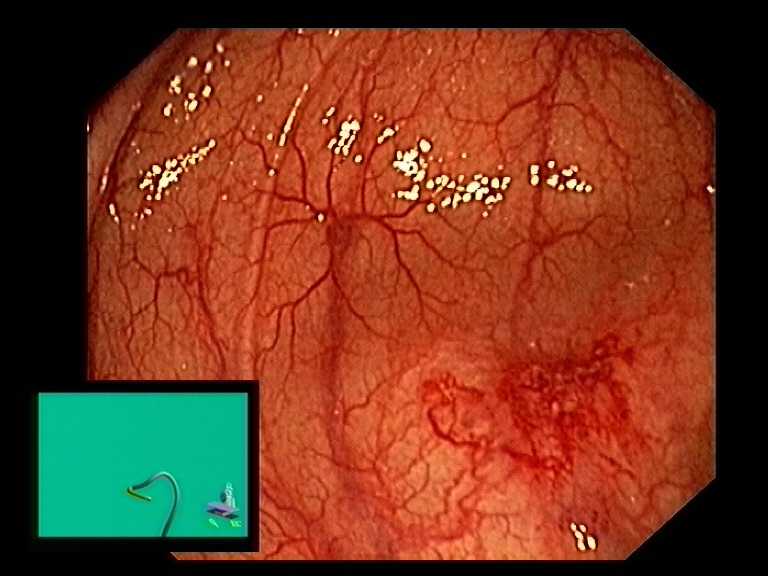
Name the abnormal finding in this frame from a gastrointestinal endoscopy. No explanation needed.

angiectasia